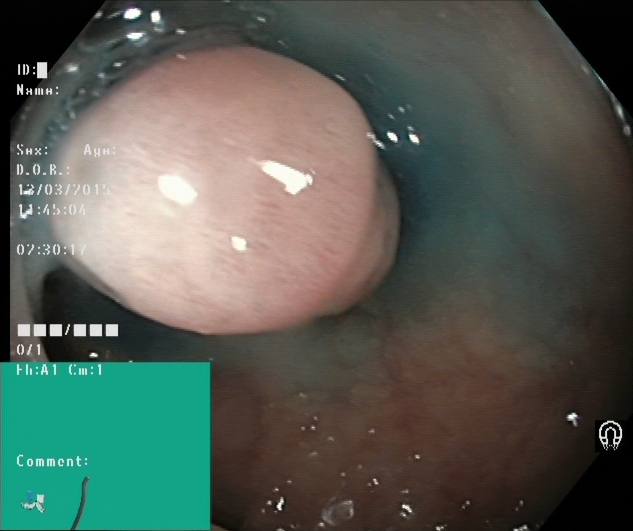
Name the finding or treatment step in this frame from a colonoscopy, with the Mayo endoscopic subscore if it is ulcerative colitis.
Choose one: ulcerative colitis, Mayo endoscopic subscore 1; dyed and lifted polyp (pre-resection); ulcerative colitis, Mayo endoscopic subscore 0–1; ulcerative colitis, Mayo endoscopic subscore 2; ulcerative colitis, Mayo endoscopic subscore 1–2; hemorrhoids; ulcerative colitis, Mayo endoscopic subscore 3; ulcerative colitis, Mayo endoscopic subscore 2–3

dyed and lifted polyp (pre-resection)